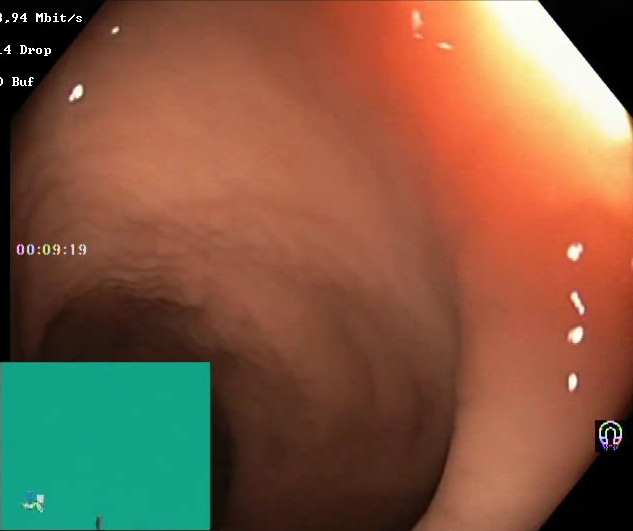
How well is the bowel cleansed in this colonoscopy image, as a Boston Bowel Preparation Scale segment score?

Boston Bowel Preparation Scale score 2–3 (adequate preparation)